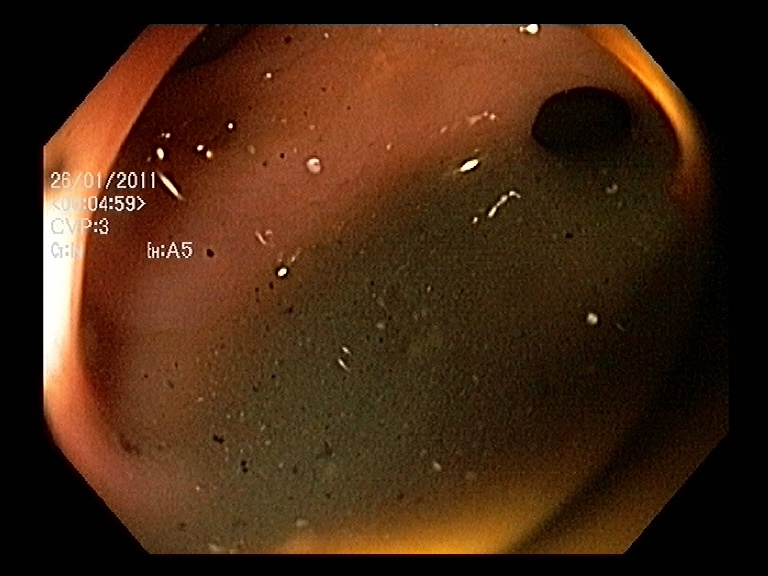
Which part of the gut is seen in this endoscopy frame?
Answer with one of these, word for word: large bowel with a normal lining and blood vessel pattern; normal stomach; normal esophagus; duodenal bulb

large bowel with a normal lining and blood vessel pattern